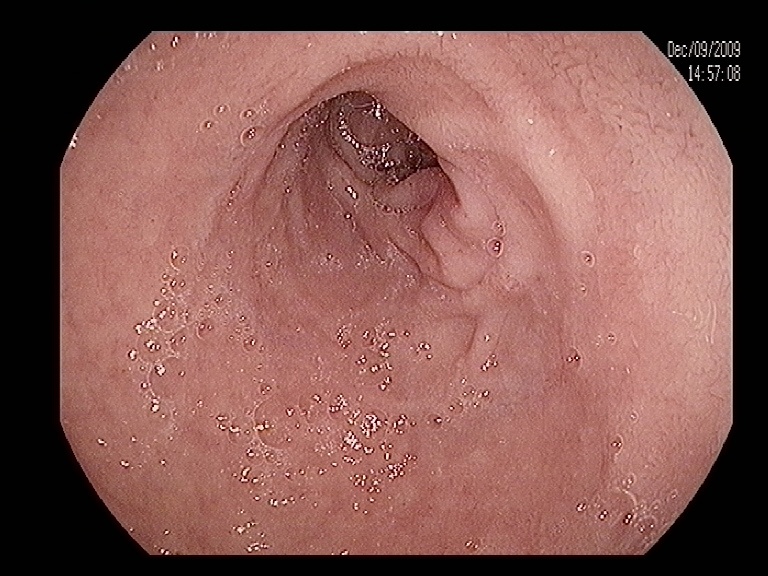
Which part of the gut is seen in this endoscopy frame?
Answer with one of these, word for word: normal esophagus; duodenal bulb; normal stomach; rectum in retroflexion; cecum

duodenal bulb